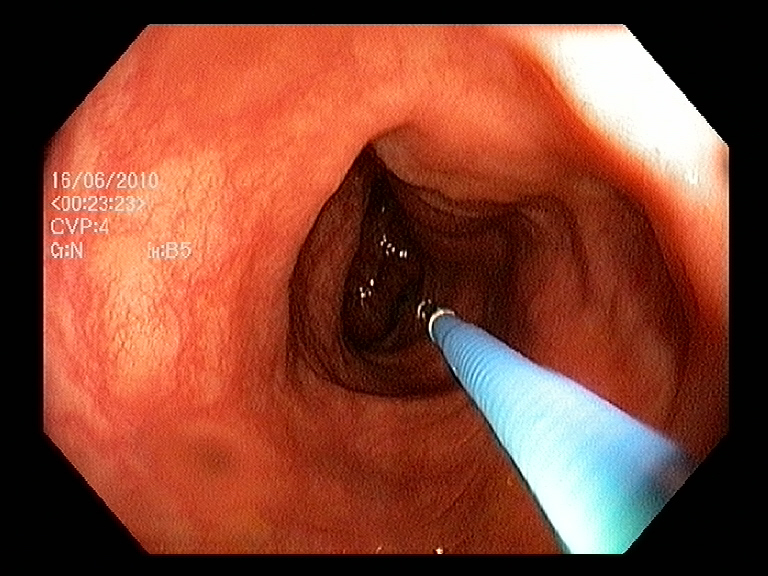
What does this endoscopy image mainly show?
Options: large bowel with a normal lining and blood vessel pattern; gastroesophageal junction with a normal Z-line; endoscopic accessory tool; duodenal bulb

endoscopic accessory tool